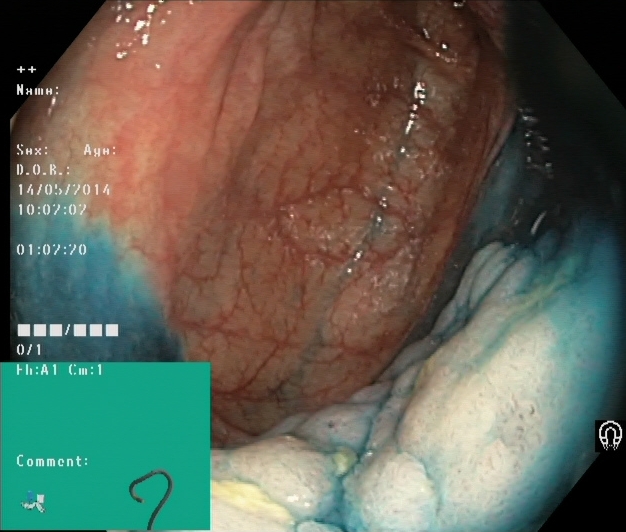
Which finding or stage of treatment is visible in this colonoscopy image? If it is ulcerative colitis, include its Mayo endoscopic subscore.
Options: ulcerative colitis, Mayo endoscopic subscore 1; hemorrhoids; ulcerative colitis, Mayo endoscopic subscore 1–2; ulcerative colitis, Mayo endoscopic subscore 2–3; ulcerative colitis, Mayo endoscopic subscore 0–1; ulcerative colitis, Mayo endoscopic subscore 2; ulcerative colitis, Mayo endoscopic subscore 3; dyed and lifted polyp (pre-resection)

dyed and lifted polyp (pre-resection)